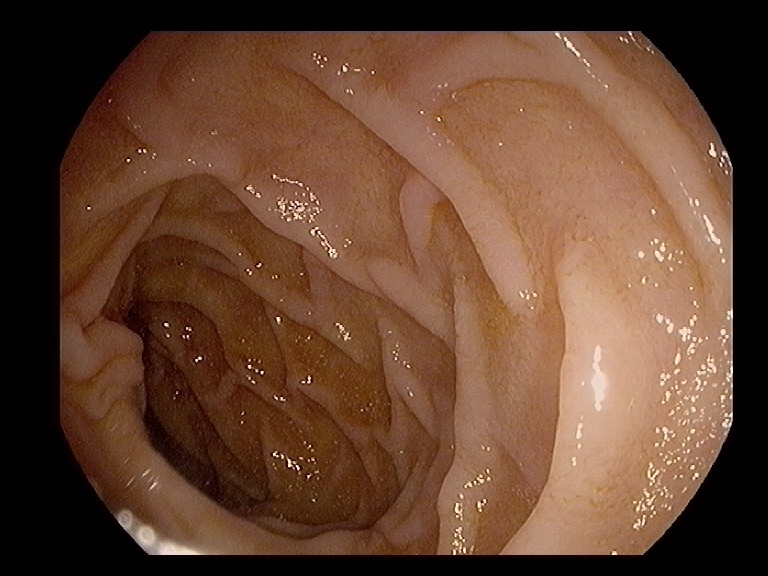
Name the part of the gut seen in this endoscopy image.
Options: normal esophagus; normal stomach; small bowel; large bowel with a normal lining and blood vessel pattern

small bowel